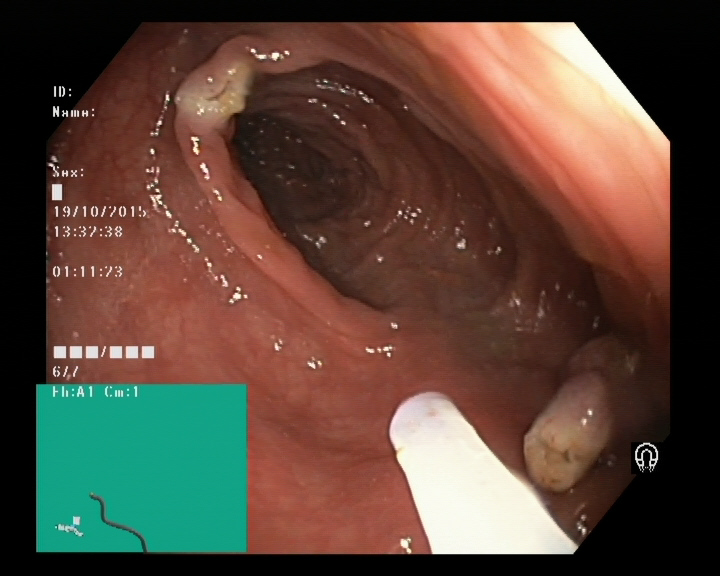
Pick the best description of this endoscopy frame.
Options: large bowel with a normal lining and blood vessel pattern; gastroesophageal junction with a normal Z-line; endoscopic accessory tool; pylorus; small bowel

endoscopic accessory tool